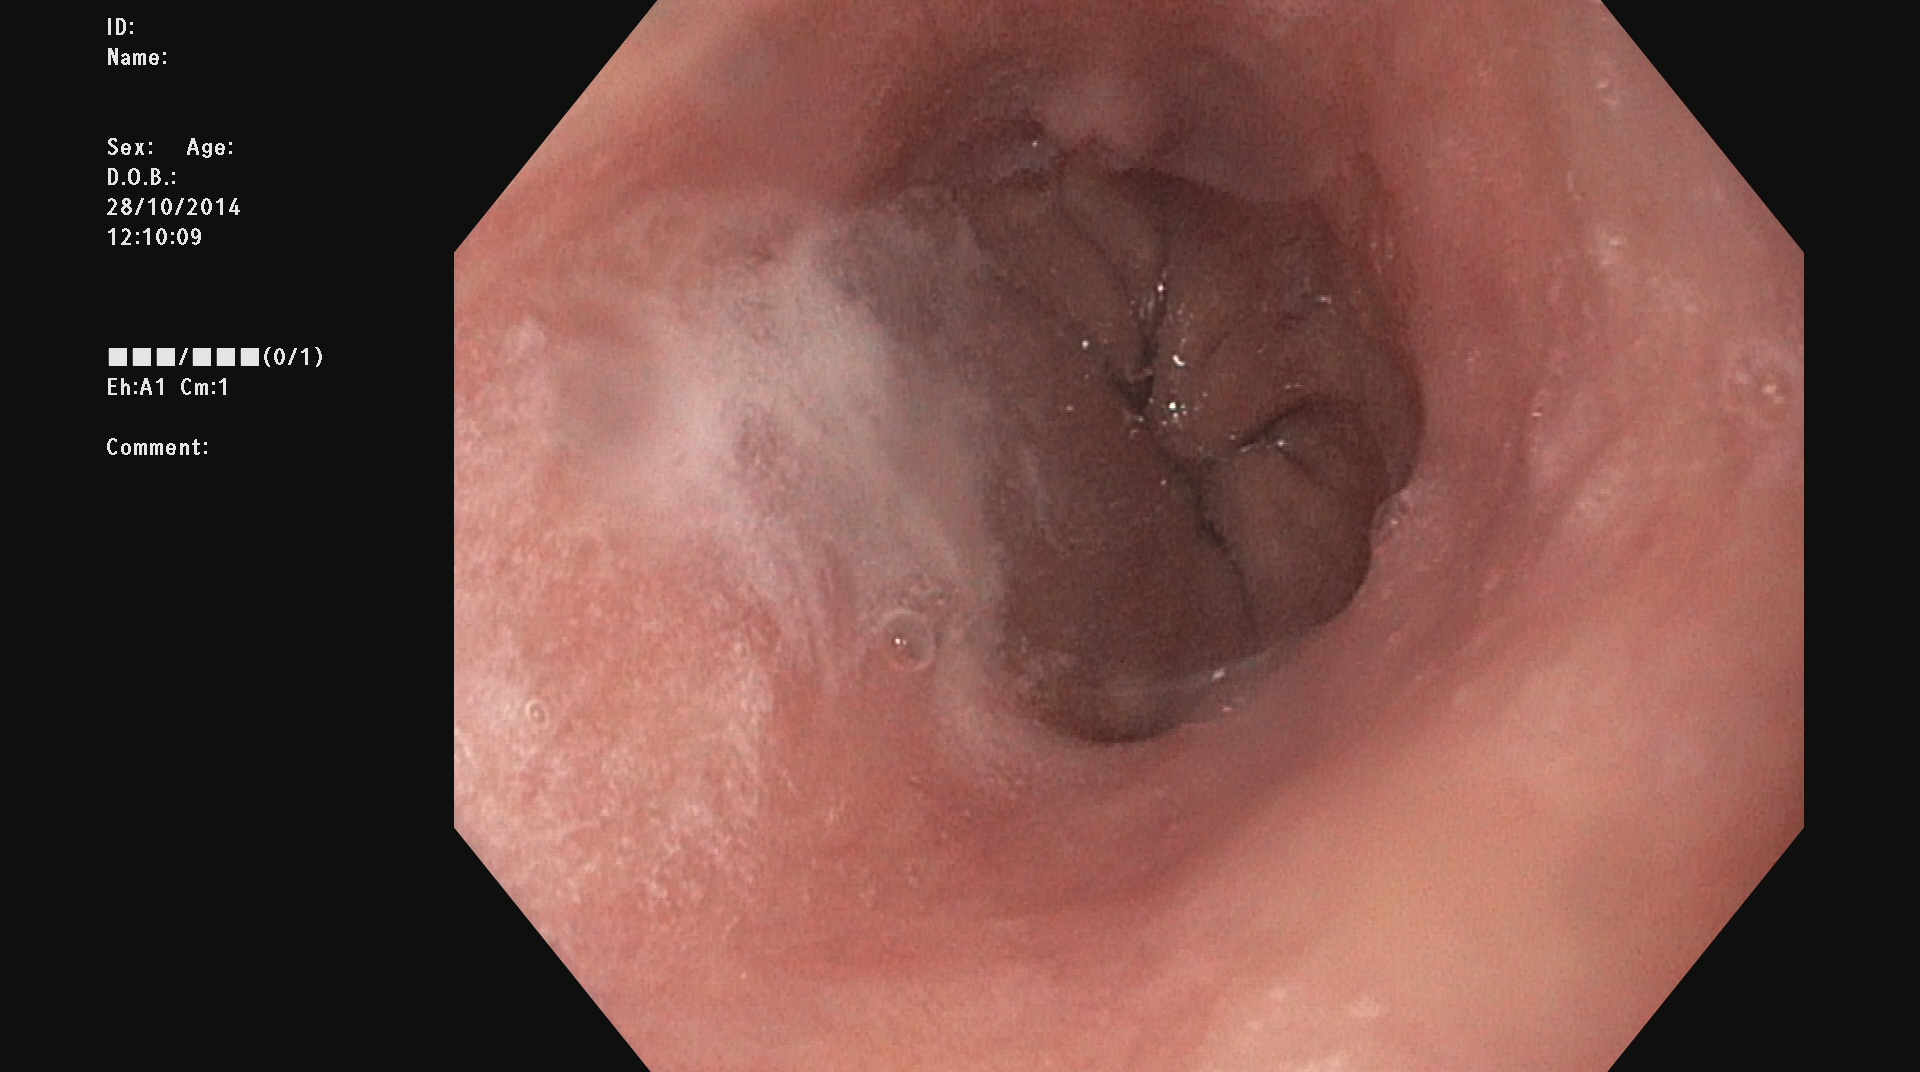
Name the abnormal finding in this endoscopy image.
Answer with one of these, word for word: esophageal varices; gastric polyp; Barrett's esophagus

Barrett's esophagus